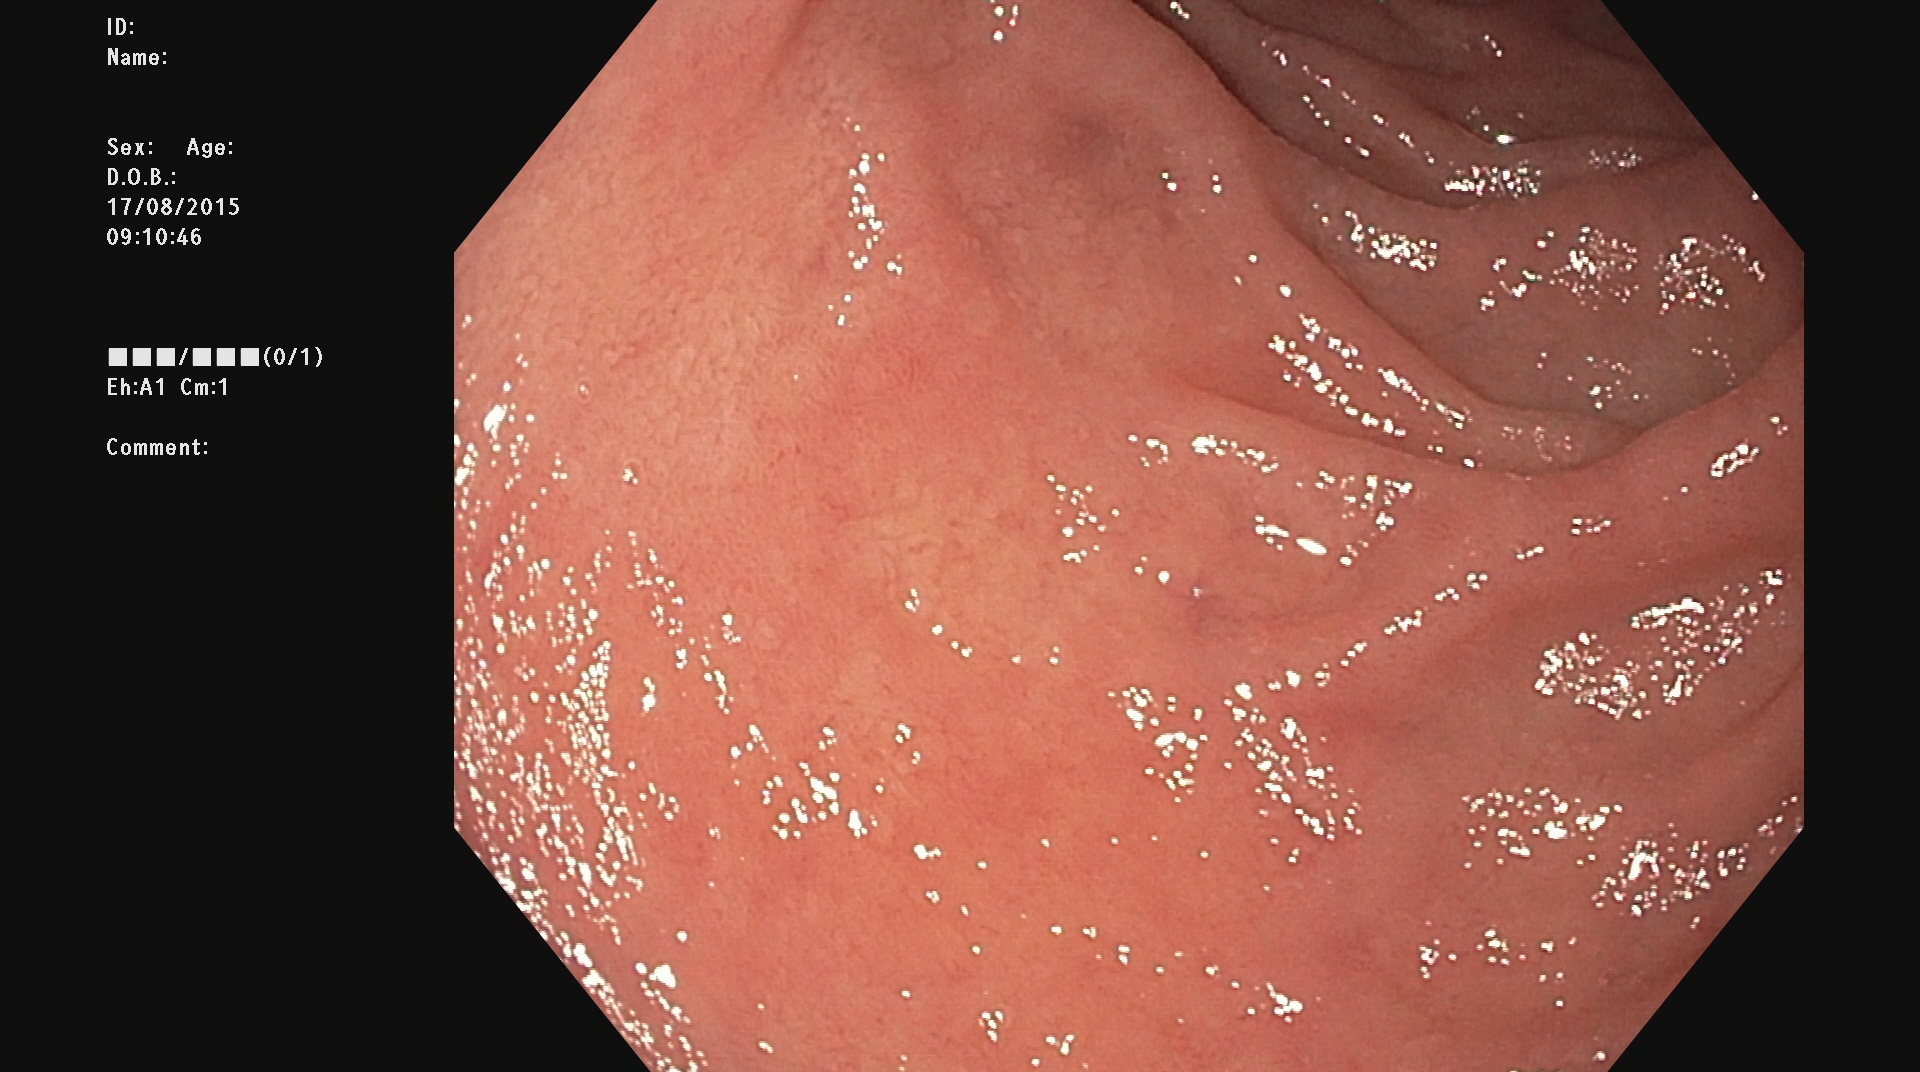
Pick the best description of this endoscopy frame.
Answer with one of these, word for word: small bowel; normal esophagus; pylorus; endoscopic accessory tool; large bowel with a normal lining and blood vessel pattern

small bowel